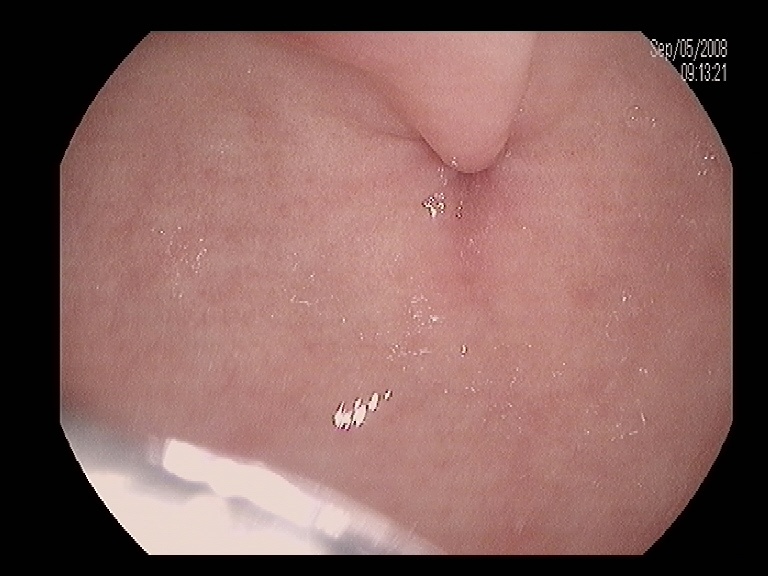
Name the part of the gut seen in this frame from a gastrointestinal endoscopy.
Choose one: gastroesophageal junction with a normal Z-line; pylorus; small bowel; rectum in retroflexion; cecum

pylorus